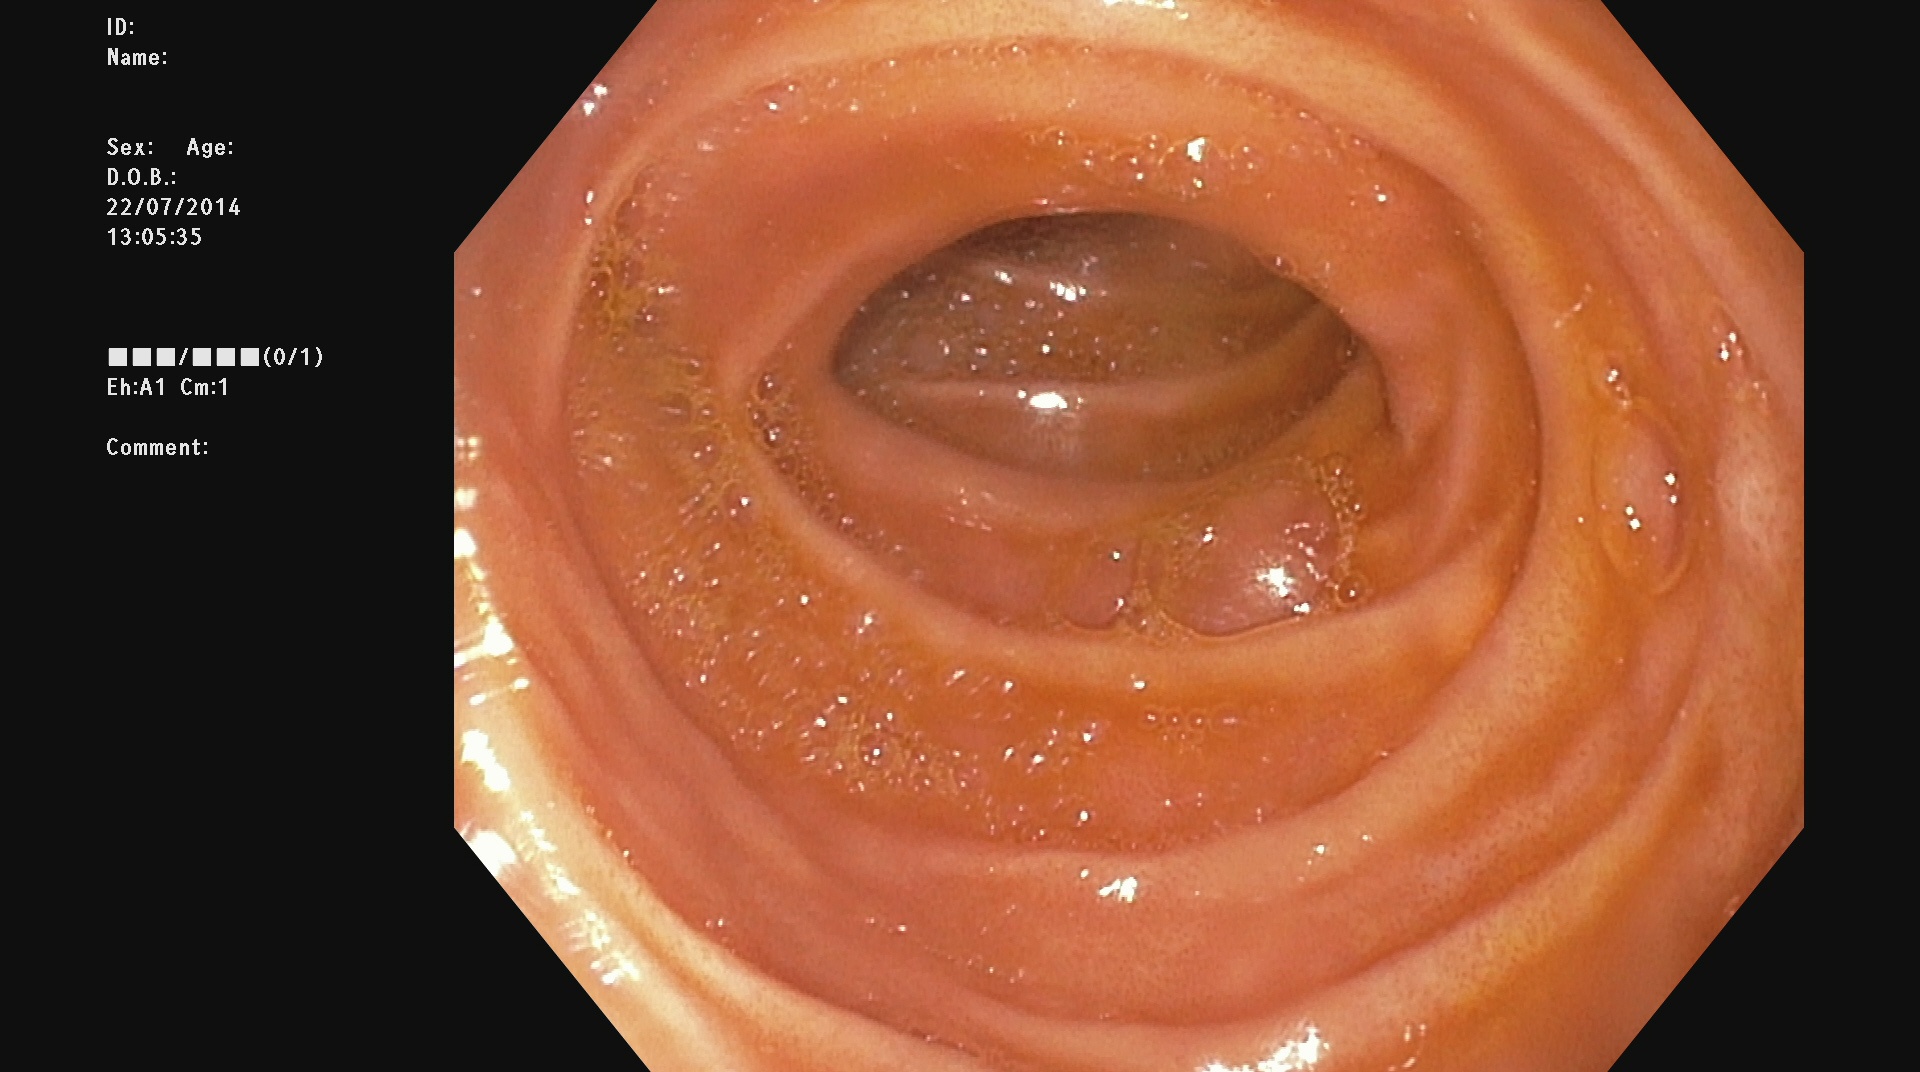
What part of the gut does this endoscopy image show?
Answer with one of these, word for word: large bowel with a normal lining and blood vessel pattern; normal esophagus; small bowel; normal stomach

small bowel